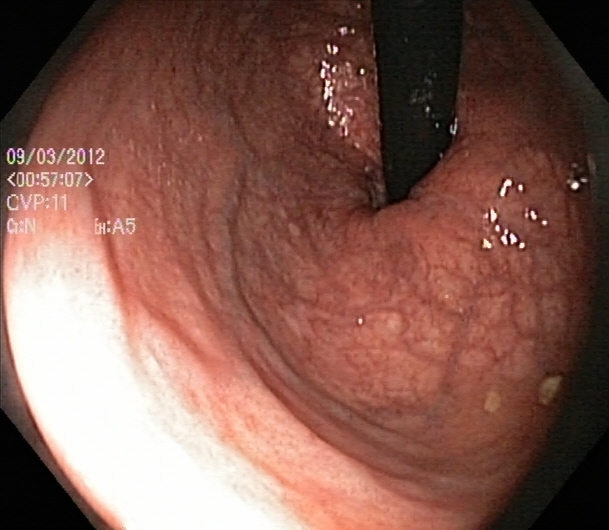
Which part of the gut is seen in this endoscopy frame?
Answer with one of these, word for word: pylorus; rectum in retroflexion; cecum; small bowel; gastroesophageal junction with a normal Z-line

rectum in retroflexion